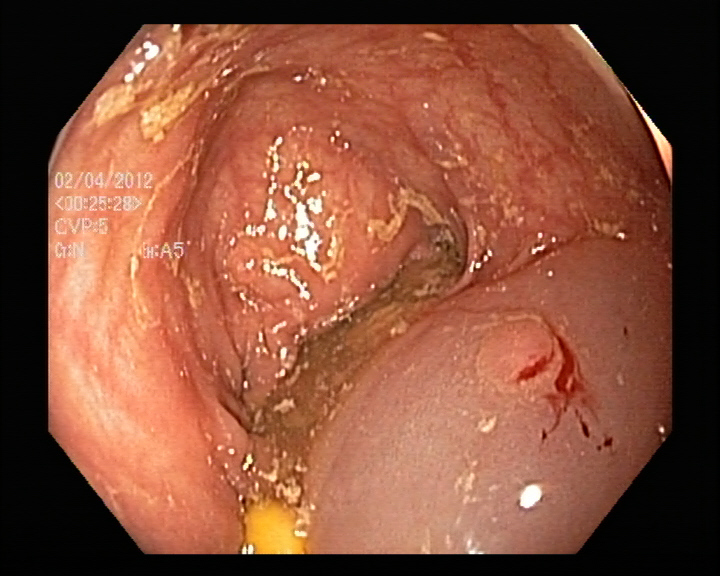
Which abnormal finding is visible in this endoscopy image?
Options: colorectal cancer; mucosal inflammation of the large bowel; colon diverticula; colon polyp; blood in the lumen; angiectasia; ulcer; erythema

colon polyp